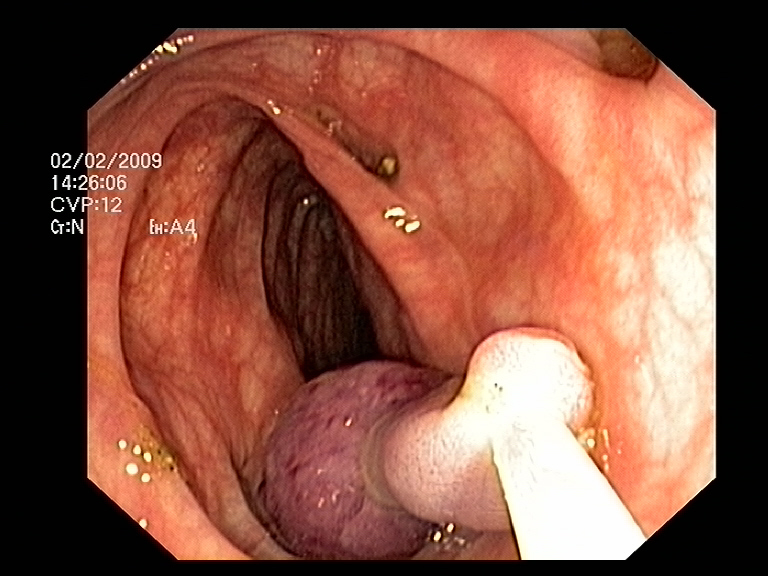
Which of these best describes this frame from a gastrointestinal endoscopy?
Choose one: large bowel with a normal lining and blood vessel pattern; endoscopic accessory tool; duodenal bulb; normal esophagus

endoscopic accessory tool